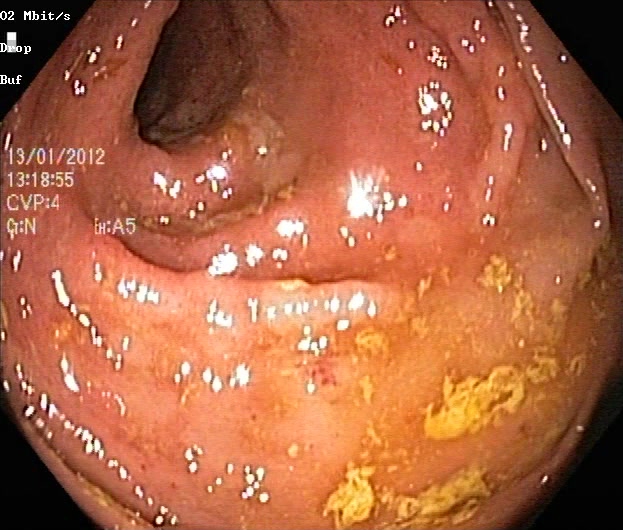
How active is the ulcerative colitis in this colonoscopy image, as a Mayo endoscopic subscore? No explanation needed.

ulcerative colitis, Mayo endoscopic subscore 2